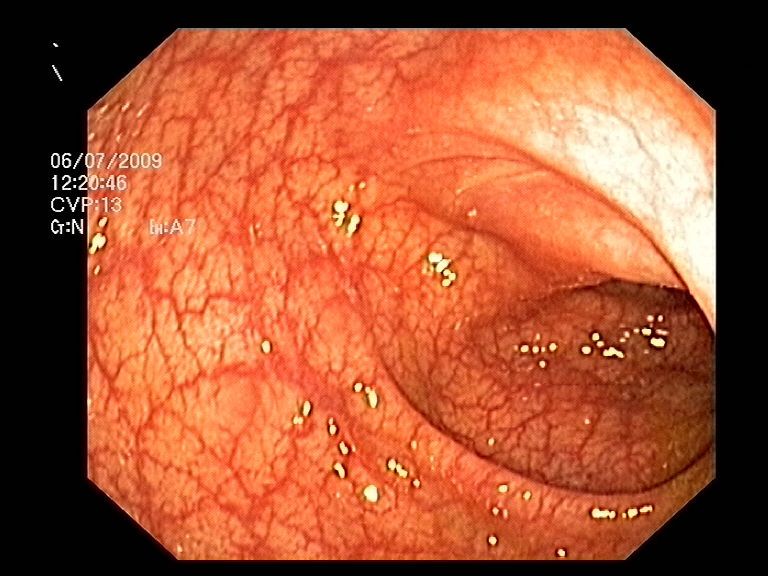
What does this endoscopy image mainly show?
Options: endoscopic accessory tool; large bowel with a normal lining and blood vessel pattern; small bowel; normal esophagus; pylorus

large bowel with a normal lining and blood vessel pattern